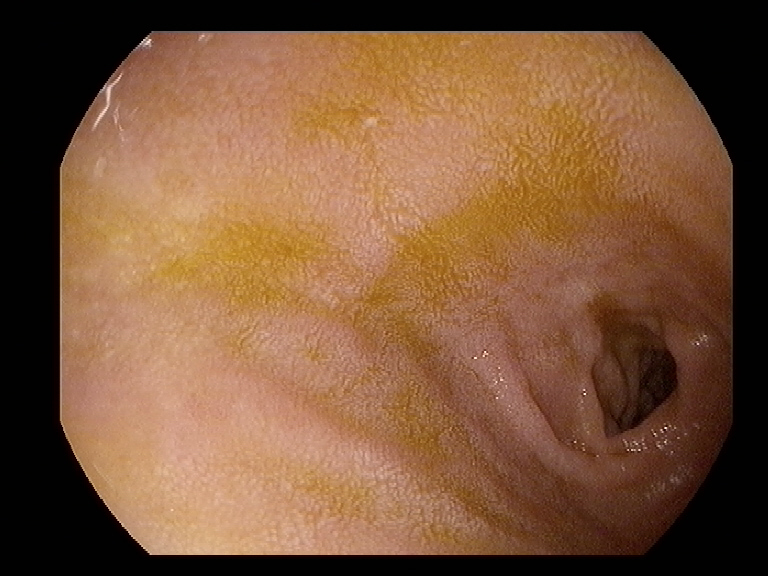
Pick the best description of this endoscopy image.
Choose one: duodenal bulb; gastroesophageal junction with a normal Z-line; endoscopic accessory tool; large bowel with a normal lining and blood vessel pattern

duodenal bulb